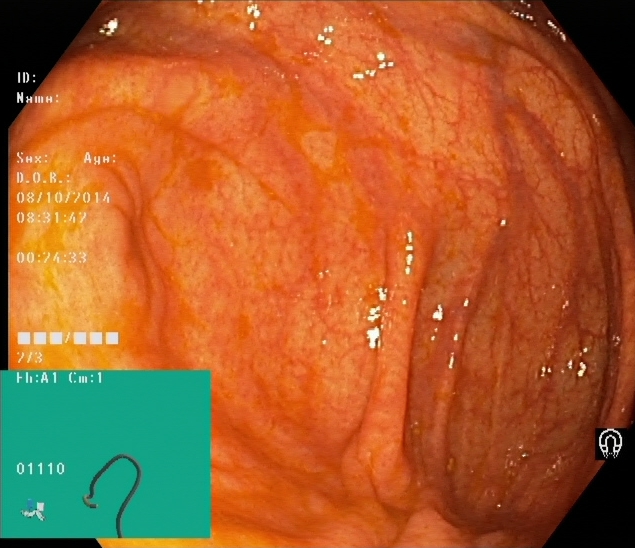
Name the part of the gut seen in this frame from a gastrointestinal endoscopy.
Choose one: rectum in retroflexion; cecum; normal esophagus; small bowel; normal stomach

cecum